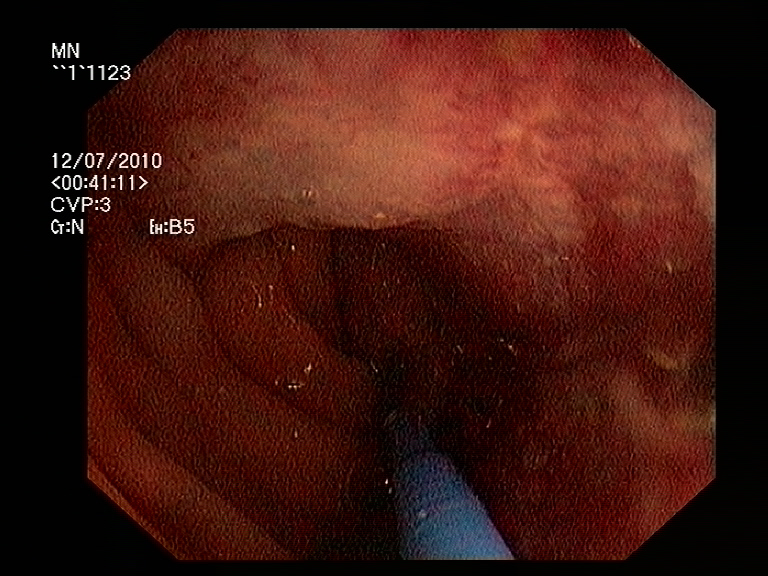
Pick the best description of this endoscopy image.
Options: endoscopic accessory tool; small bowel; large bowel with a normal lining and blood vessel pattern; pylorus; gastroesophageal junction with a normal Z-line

endoscopic accessory tool